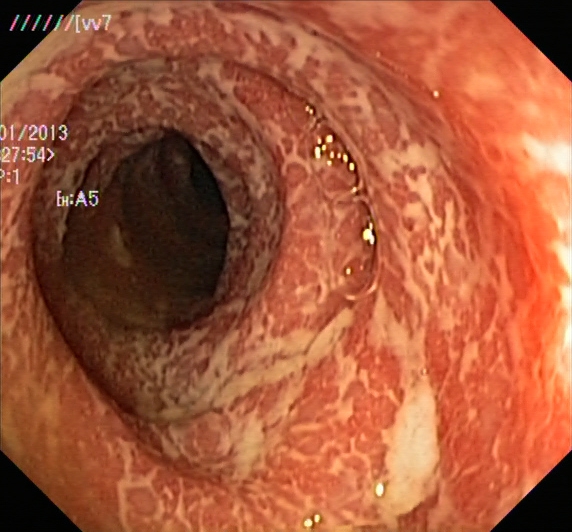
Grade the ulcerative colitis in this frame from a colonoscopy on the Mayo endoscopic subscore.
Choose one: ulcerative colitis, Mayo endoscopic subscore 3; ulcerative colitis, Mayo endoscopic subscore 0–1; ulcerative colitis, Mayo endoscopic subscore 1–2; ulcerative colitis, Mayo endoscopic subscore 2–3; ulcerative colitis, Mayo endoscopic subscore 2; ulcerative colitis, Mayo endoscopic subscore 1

ulcerative colitis, Mayo endoscopic subscore 2